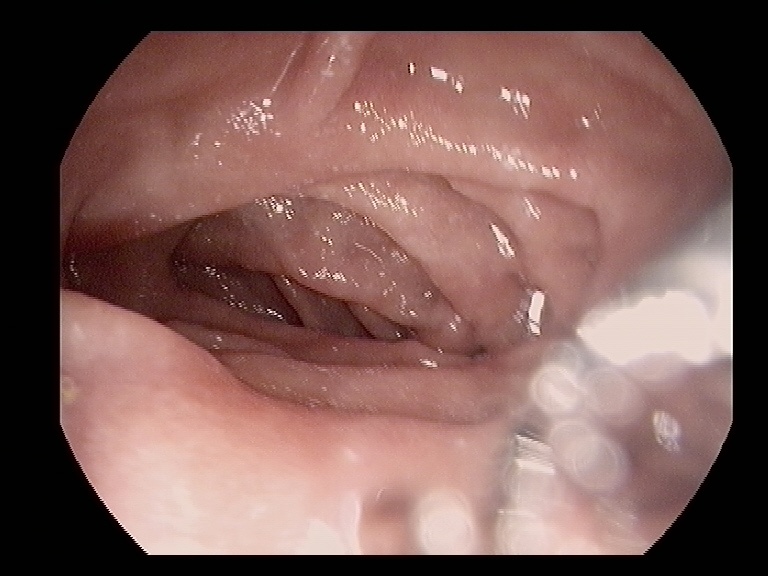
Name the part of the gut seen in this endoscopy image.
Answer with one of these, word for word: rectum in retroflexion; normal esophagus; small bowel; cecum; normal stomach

small bowel